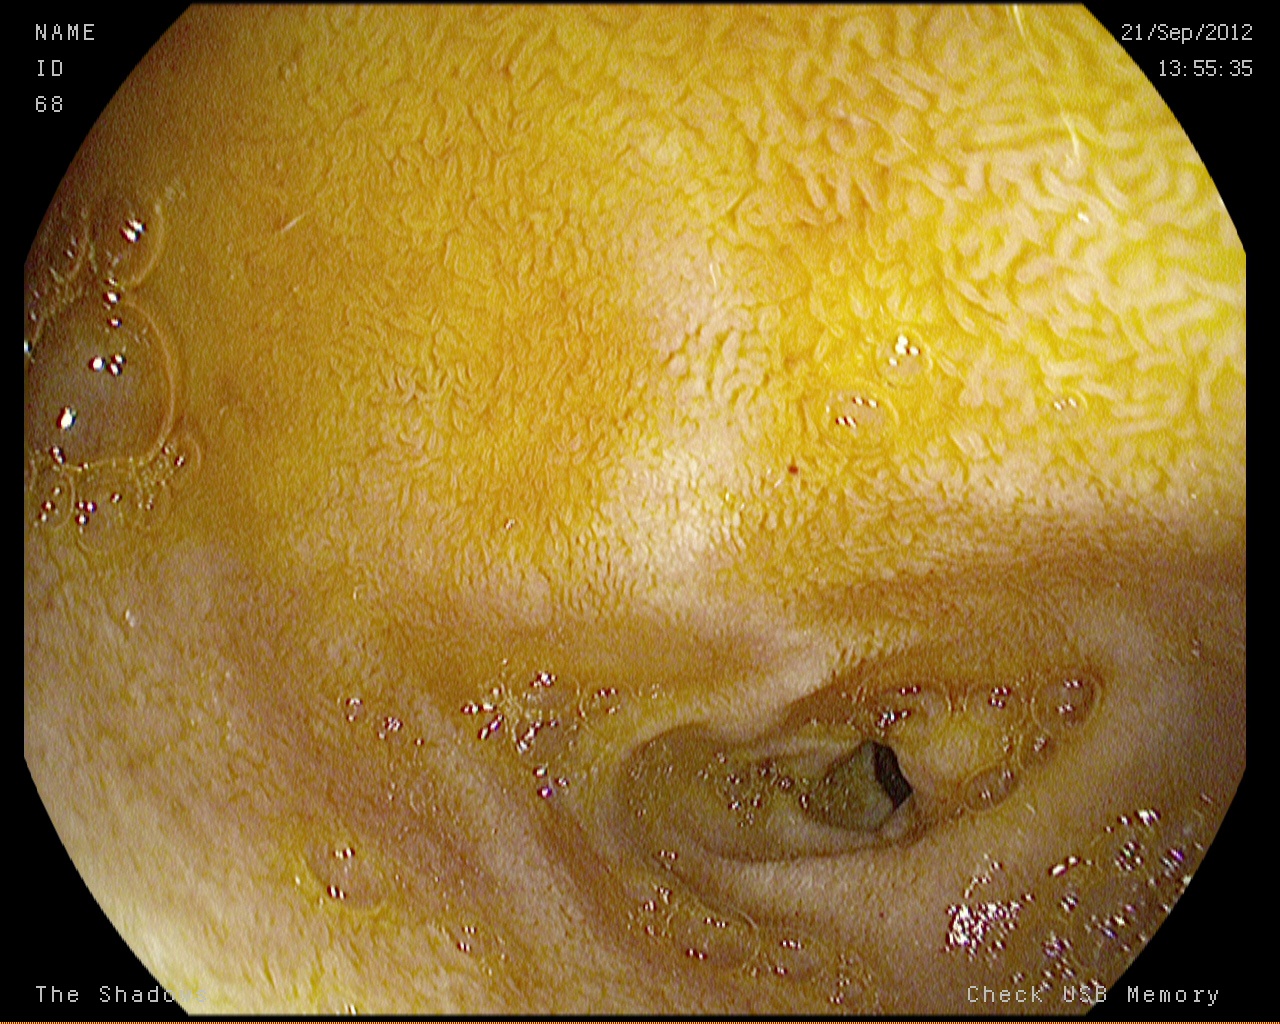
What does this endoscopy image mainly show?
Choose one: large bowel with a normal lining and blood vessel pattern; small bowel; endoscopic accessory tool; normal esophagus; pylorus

small bowel